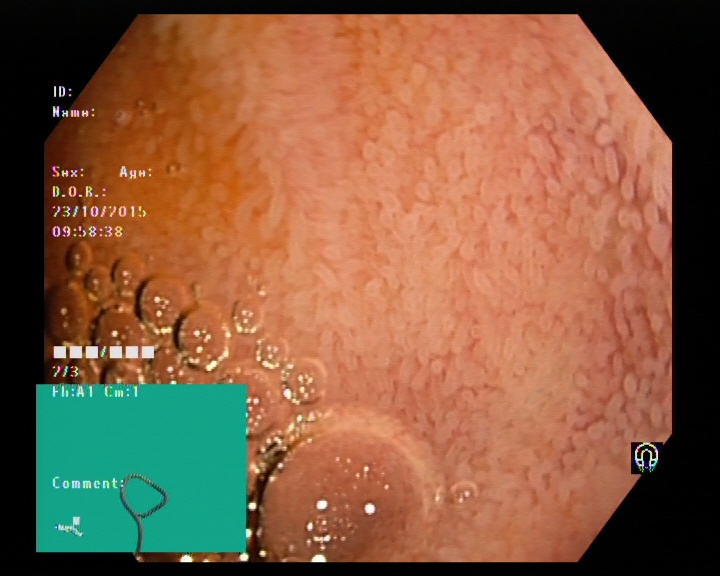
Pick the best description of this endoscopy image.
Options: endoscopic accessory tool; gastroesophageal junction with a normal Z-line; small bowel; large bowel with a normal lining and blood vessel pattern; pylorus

small bowel